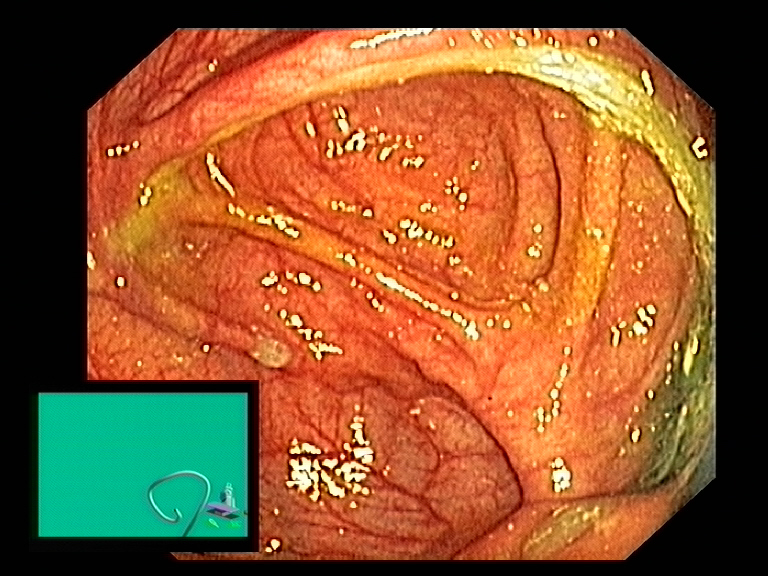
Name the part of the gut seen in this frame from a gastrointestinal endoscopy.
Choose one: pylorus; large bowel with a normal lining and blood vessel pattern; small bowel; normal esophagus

large bowel with a normal lining and blood vessel pattern